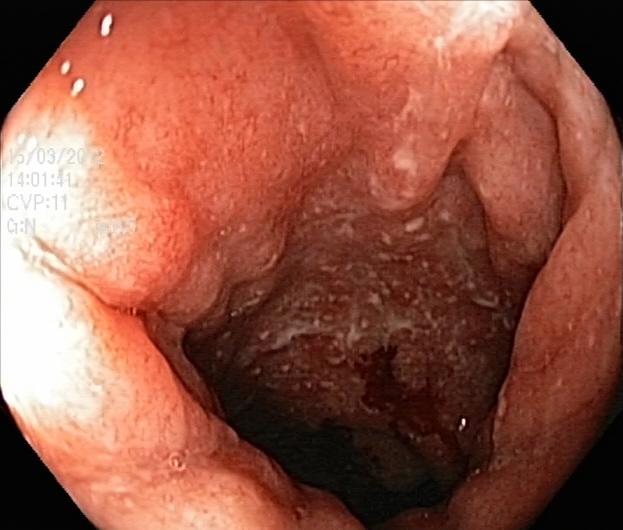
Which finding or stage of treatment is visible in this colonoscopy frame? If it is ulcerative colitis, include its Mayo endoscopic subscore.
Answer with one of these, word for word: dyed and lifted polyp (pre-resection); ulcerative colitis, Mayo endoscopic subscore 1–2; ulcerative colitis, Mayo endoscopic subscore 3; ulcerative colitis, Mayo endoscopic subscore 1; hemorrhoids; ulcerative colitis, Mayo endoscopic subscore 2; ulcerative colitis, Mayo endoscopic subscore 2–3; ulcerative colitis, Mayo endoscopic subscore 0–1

ulcerative colitis, Mayo endoscopic subscore 2